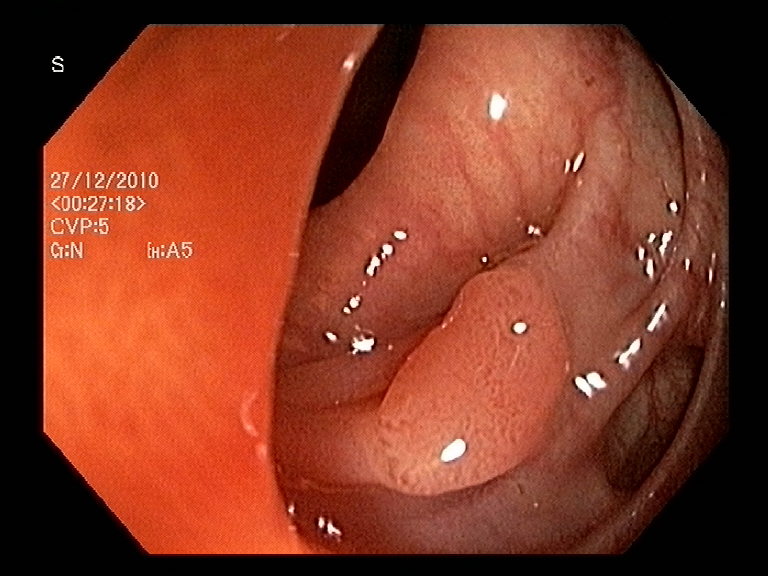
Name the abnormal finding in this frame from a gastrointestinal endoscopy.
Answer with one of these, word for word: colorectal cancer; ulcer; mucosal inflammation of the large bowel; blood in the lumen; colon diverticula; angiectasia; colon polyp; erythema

colon polyp